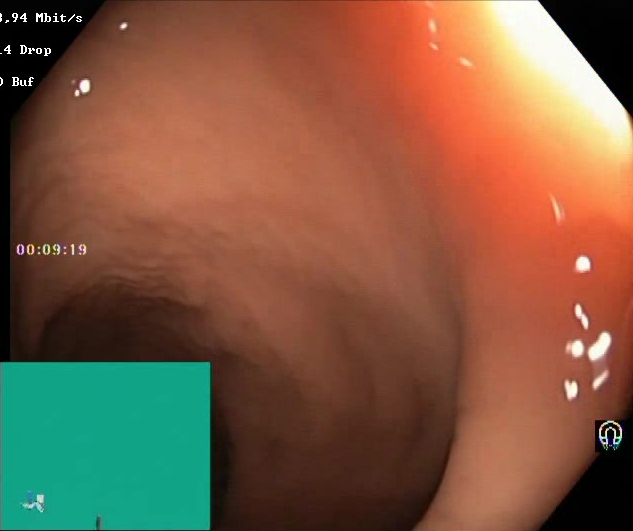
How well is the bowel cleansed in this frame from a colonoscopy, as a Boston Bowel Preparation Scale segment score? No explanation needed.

Boston Bowel Preparation Scale score 2–3 (adequate preparation)